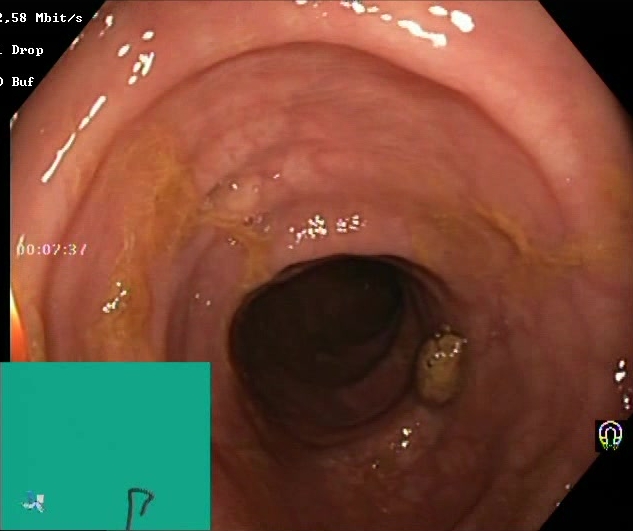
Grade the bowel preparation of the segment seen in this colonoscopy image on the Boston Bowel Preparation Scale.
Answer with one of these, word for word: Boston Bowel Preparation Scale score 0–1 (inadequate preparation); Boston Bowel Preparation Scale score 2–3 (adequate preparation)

Boston Bowel Preparation Scale score 2–3 (adequate preparation)